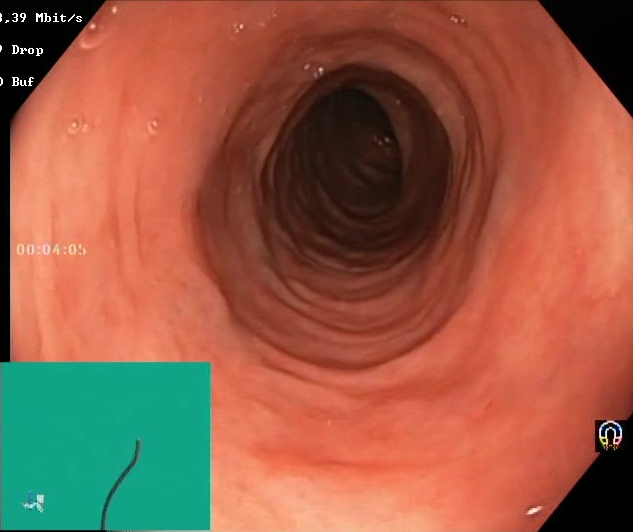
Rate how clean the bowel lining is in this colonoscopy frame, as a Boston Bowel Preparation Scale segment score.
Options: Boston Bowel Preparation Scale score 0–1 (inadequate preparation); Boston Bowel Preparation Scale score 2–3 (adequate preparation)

Boston Bowel Preparation Scale score 2–3 (adequate preparation)